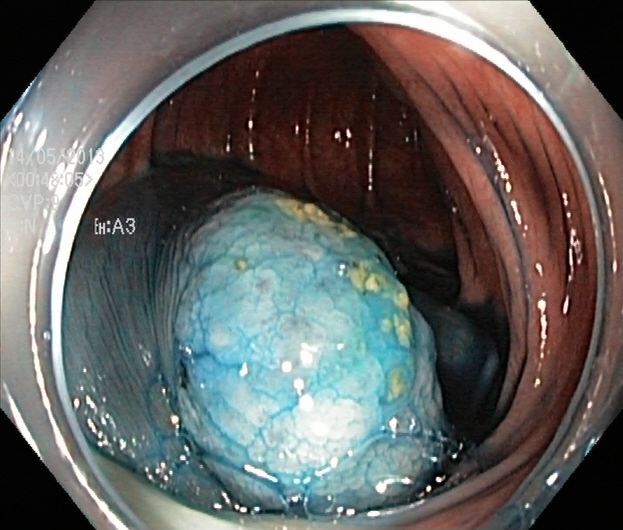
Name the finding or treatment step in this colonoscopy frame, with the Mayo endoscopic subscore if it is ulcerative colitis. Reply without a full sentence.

dyed and lifted polyp (pre-resection)